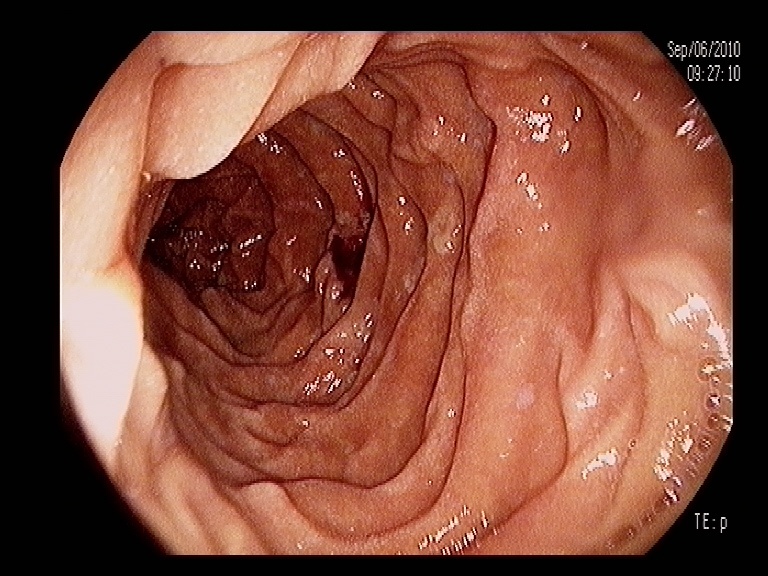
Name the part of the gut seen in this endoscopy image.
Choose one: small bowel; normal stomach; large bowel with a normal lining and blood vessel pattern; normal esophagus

small bowel